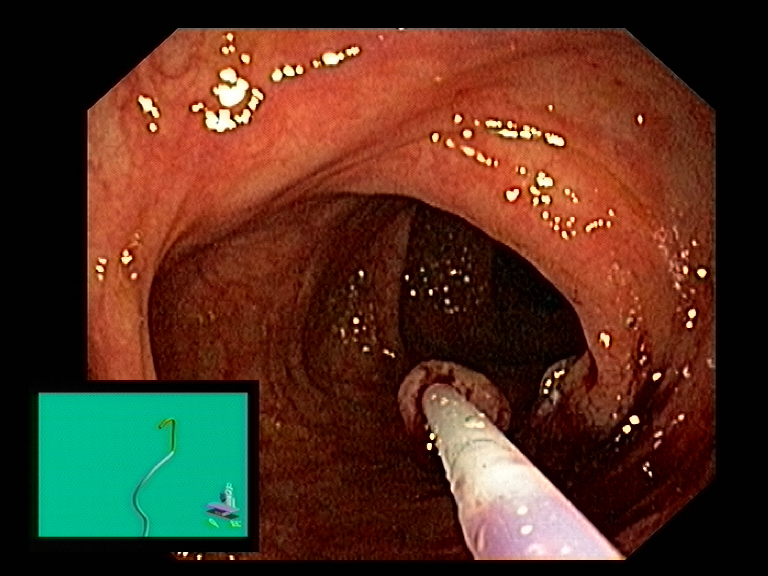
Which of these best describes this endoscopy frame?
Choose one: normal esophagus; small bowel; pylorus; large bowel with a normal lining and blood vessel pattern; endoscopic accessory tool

endoscopic accessory tool